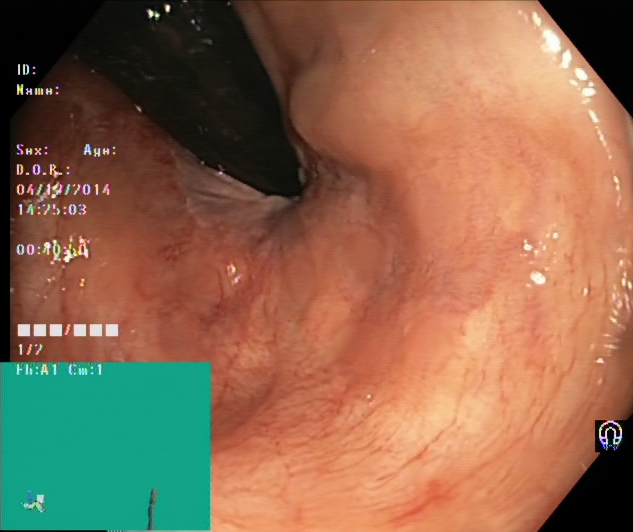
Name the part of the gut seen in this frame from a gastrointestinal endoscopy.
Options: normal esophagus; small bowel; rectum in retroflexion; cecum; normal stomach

rectum in retroflexion